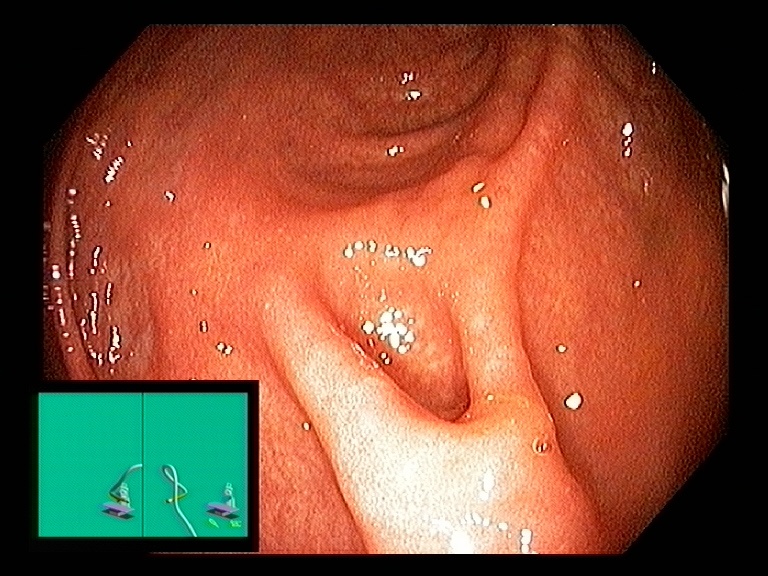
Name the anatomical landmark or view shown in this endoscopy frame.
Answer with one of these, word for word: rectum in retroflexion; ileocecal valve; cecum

cecum